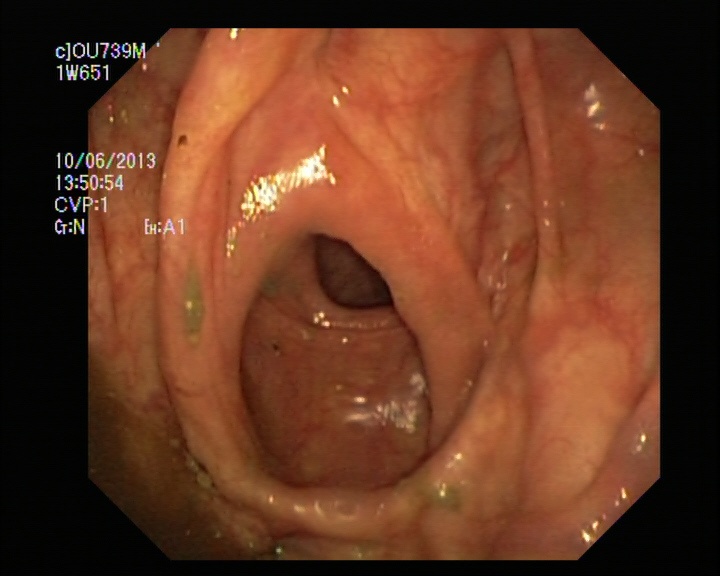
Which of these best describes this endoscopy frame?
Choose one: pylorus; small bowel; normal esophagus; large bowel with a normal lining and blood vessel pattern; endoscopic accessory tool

large bowel with a normal lining and blood vessel pattern